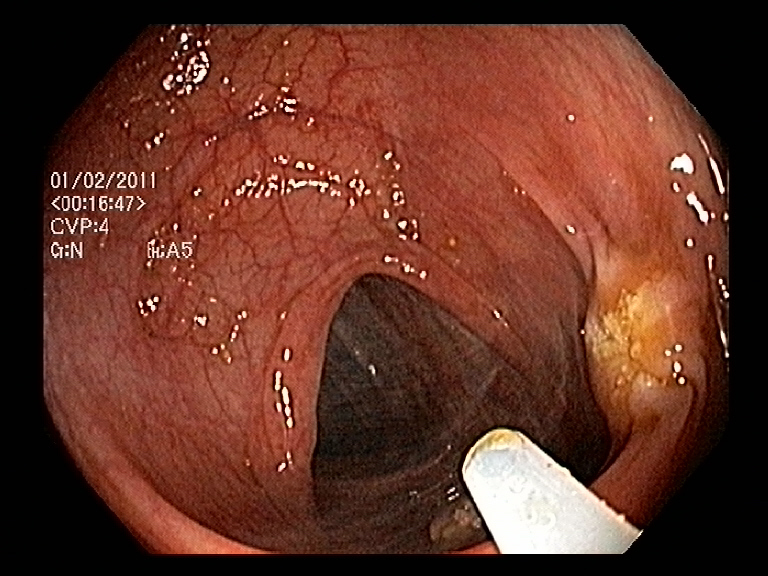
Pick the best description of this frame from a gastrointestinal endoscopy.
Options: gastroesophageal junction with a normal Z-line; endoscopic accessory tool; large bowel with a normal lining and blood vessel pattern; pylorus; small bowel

endoscopic accessory tool